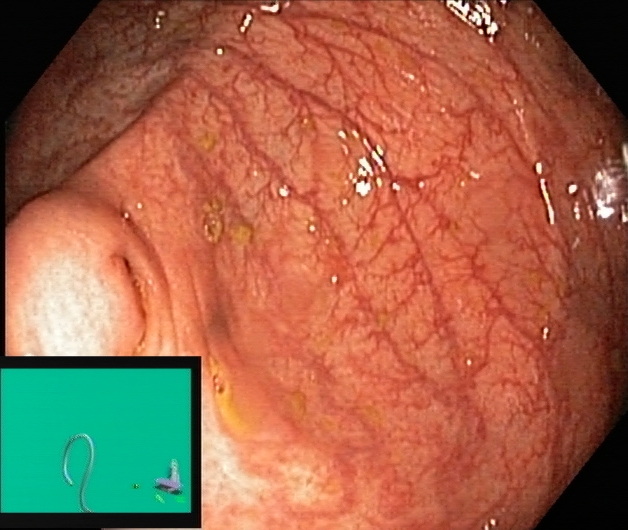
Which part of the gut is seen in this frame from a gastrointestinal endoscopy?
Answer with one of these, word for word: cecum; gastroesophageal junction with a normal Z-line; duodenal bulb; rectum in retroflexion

cecum